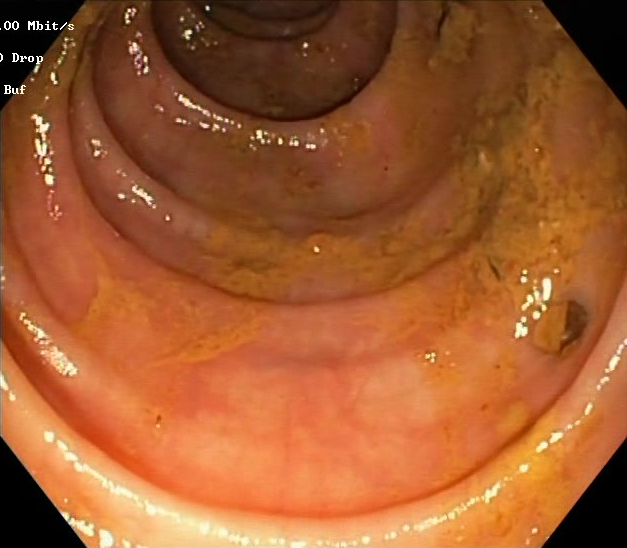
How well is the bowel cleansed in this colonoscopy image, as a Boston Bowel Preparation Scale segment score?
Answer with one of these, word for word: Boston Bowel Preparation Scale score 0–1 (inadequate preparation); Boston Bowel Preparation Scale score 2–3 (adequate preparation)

Boston Bowel Preparation Scale score 0–1 (inadequate preparation)